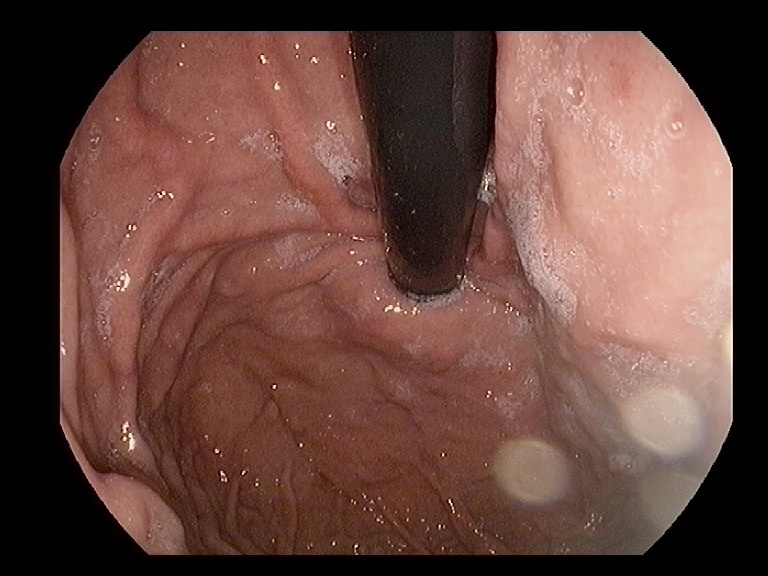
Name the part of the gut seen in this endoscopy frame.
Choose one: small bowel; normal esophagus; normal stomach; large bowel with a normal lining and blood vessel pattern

normal stomach